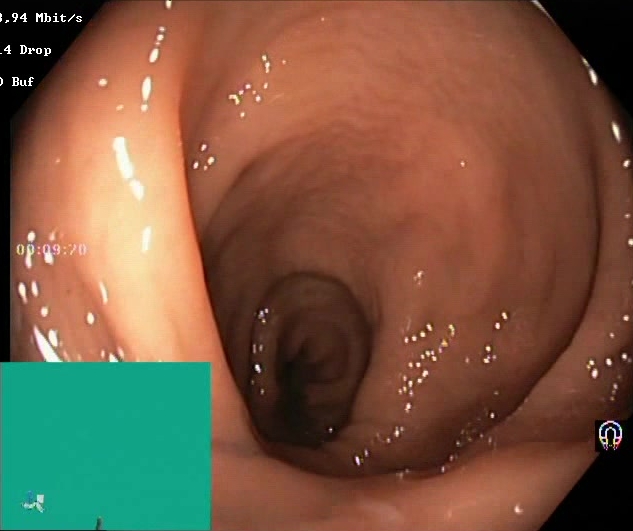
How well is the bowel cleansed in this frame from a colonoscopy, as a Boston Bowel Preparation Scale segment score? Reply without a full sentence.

Boston Bowel Preparation Scale score 2–3 (adequate preparation)